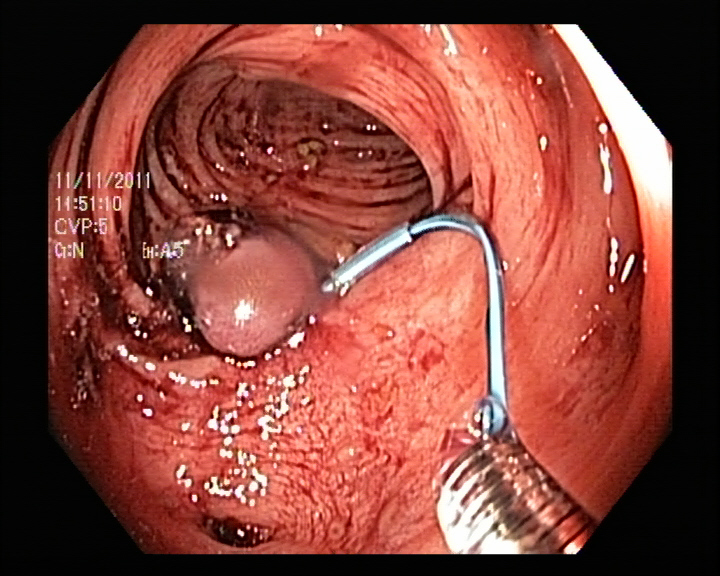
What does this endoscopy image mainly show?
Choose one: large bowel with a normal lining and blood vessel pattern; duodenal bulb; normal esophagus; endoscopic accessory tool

endoscopic accessory tool